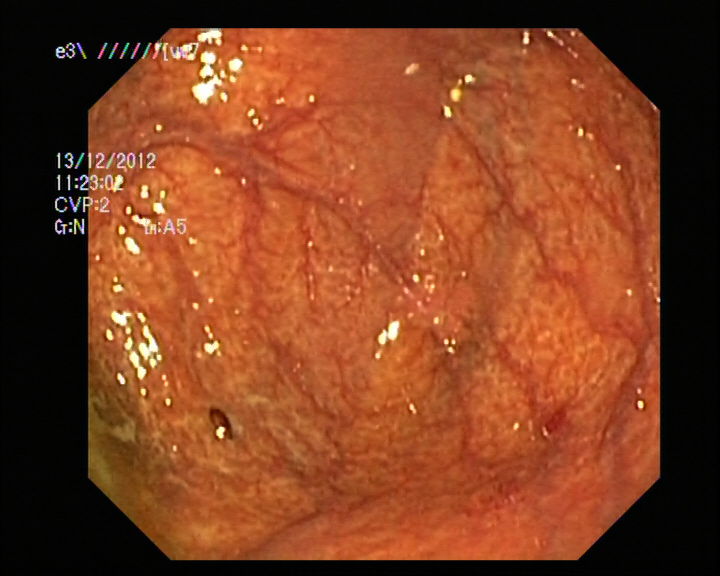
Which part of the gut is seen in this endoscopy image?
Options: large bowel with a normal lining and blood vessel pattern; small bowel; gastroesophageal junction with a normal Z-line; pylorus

large bowel with a normal lining and blood vessel pattern